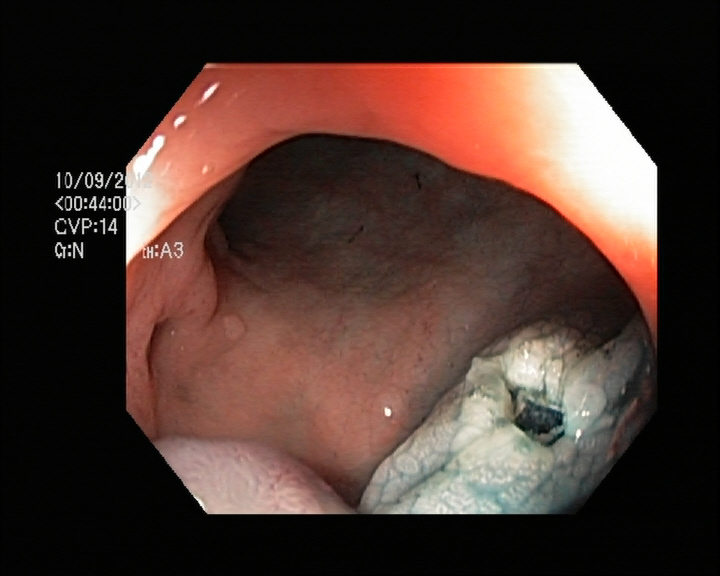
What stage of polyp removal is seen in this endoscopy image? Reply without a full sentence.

dyed resection margin (post-polypectomy)